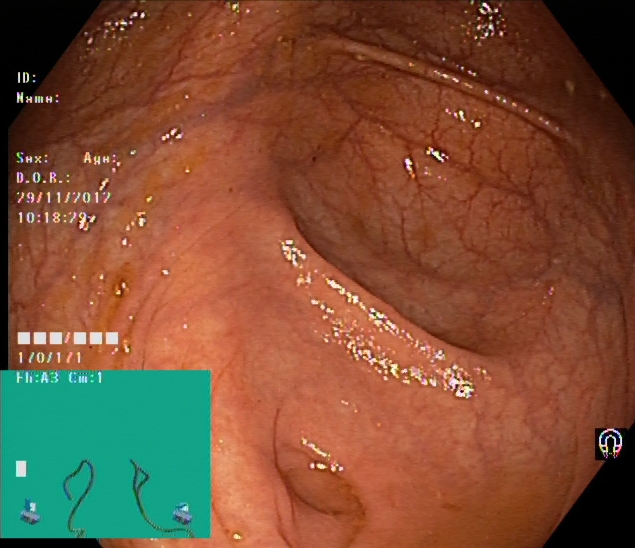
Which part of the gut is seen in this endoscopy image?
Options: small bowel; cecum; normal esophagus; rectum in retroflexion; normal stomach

cecum